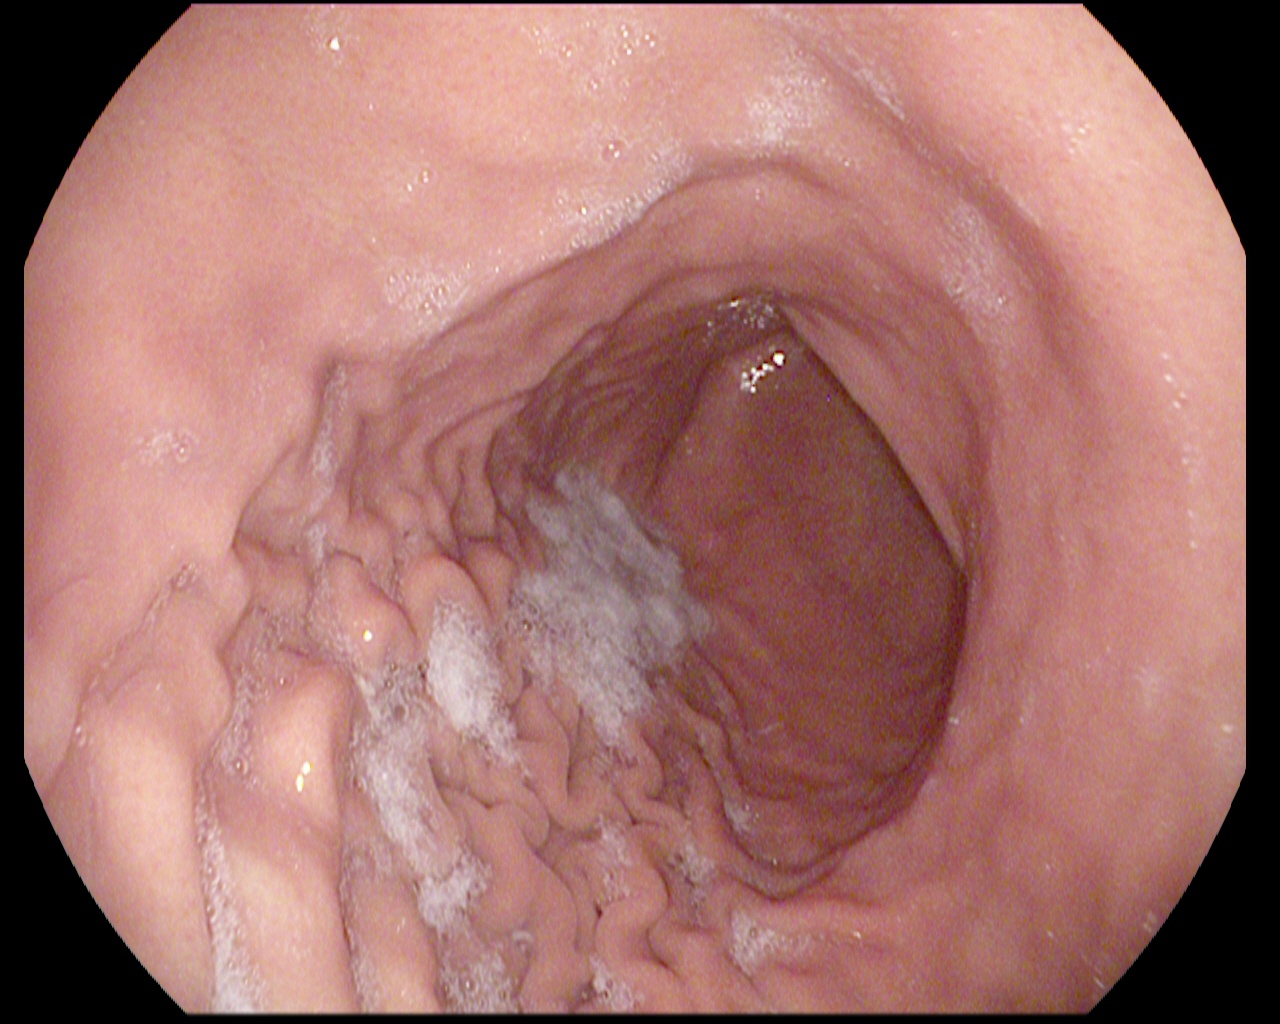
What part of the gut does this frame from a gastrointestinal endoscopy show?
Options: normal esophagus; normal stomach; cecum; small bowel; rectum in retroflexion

normal stomach